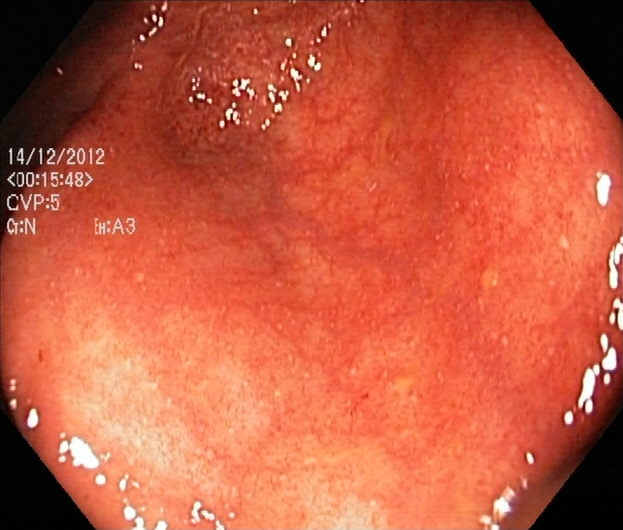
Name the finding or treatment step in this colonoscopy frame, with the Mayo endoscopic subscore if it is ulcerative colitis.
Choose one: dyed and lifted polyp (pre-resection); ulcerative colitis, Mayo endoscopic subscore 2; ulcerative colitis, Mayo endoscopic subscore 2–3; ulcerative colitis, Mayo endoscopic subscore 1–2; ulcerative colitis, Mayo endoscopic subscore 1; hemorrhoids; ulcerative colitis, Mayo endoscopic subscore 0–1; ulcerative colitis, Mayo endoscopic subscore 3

ulcerative colitis, Mayo endoscopic subscore 1